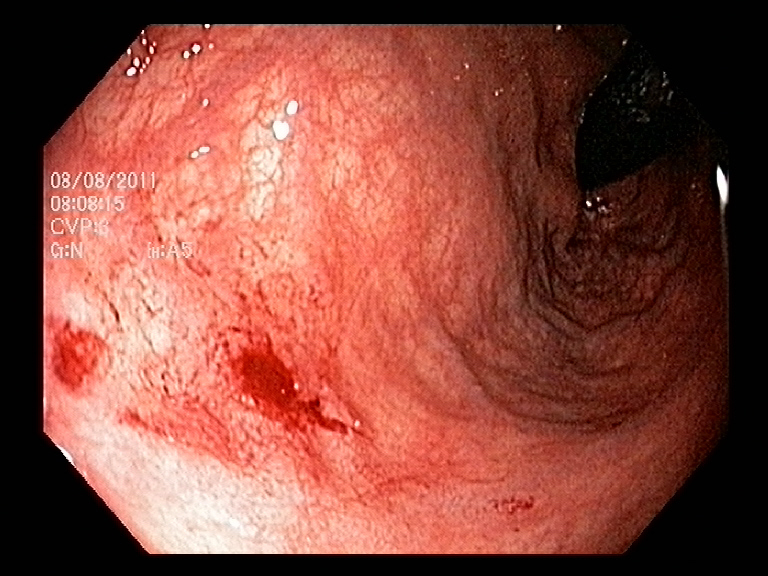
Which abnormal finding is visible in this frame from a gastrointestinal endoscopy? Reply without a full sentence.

blood in the lumen